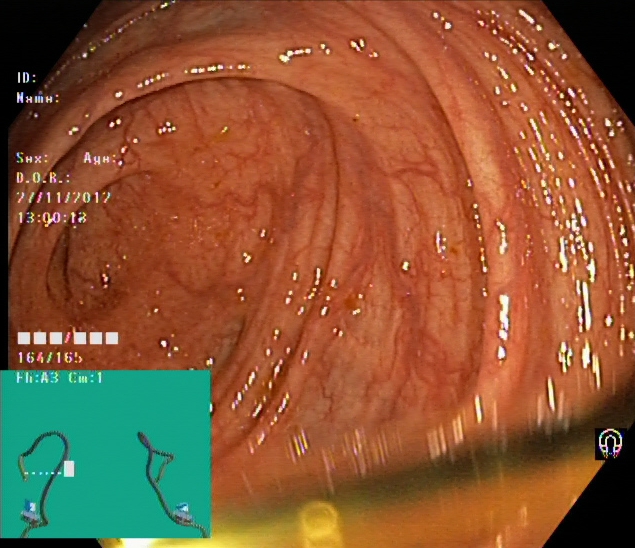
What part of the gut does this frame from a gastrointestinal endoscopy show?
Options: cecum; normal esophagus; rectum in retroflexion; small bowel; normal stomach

cecum